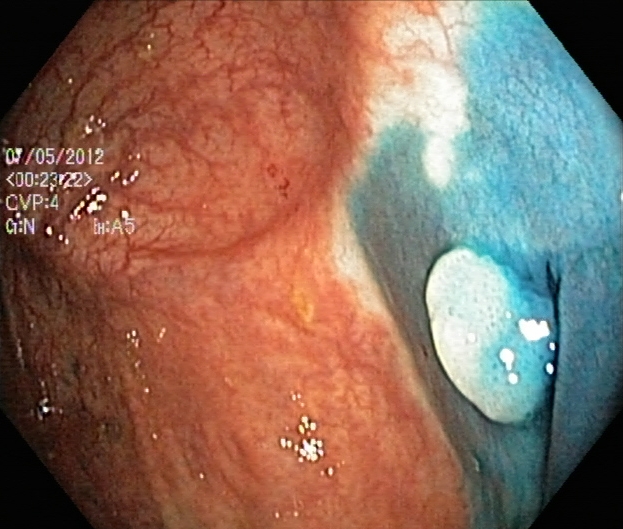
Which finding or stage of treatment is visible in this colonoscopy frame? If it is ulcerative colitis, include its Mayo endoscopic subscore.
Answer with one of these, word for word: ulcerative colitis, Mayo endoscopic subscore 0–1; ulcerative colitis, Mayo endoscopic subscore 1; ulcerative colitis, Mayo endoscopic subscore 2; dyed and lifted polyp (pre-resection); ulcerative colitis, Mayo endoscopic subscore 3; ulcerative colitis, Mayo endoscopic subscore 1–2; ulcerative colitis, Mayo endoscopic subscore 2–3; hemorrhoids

dyed and lifted polyp (pre-resection)